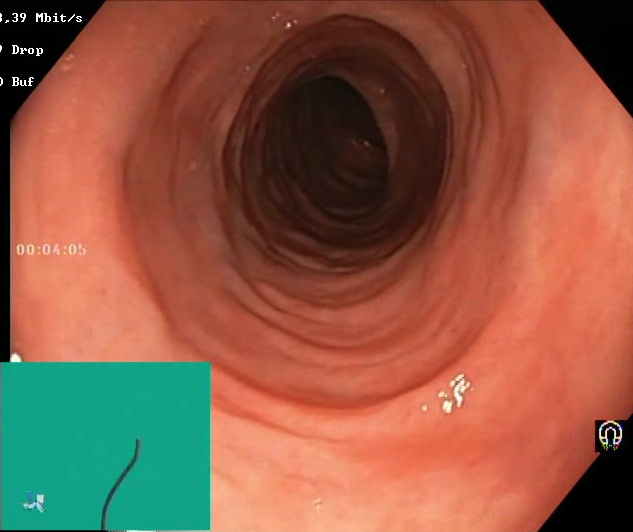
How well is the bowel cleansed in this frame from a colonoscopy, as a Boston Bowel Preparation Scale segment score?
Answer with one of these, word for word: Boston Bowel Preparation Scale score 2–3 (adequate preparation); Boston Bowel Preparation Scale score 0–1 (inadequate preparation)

Boston Bowel Preparation Scale score 2–3 (adequate preparation)